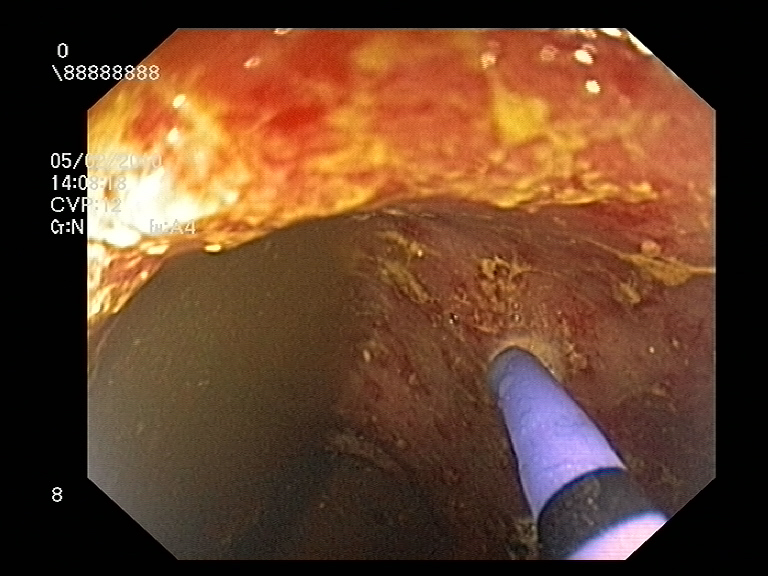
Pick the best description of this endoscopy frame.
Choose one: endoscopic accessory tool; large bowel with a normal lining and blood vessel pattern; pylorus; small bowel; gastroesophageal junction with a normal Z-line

endoscopic accessory tool